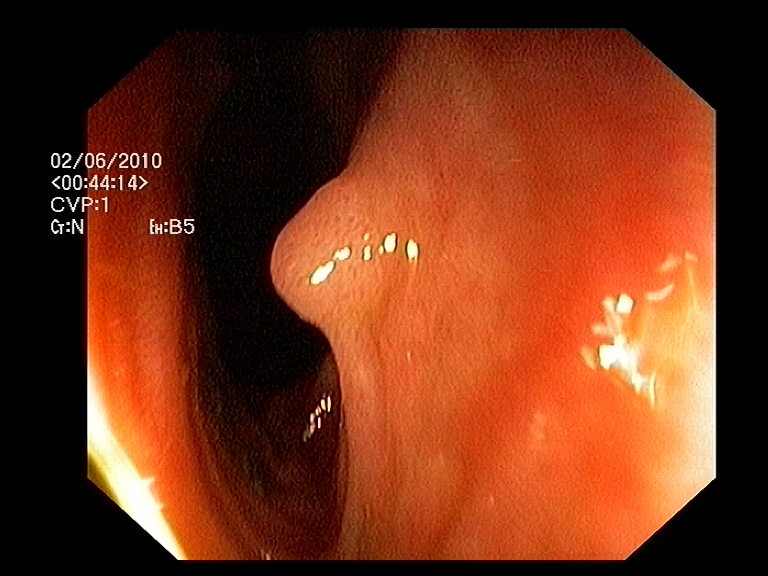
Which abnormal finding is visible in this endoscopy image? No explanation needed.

colon polyp